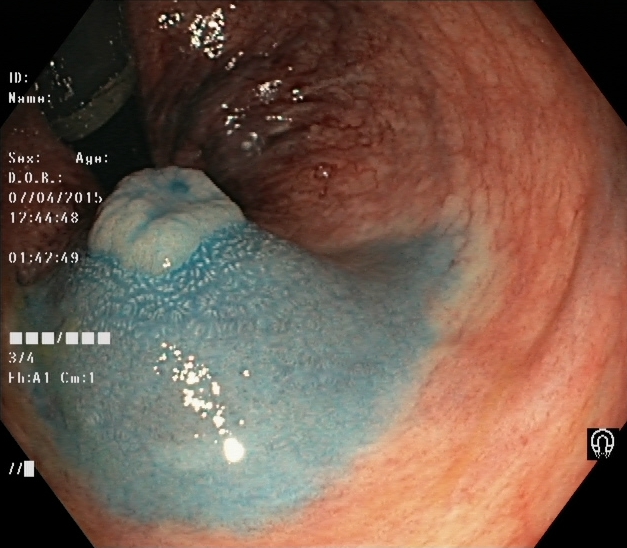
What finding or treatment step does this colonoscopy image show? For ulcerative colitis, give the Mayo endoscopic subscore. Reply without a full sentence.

dyed and lifted polyp (pre-resection)